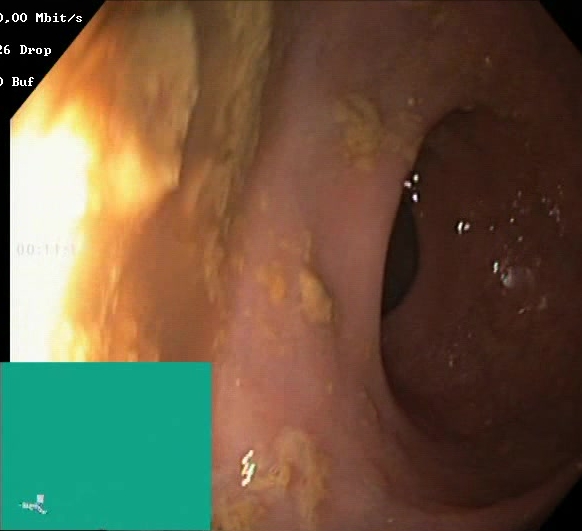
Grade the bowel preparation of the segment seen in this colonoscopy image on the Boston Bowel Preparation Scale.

Boston Bowel Preparation Scale score 0–1 (inadequate preparation)